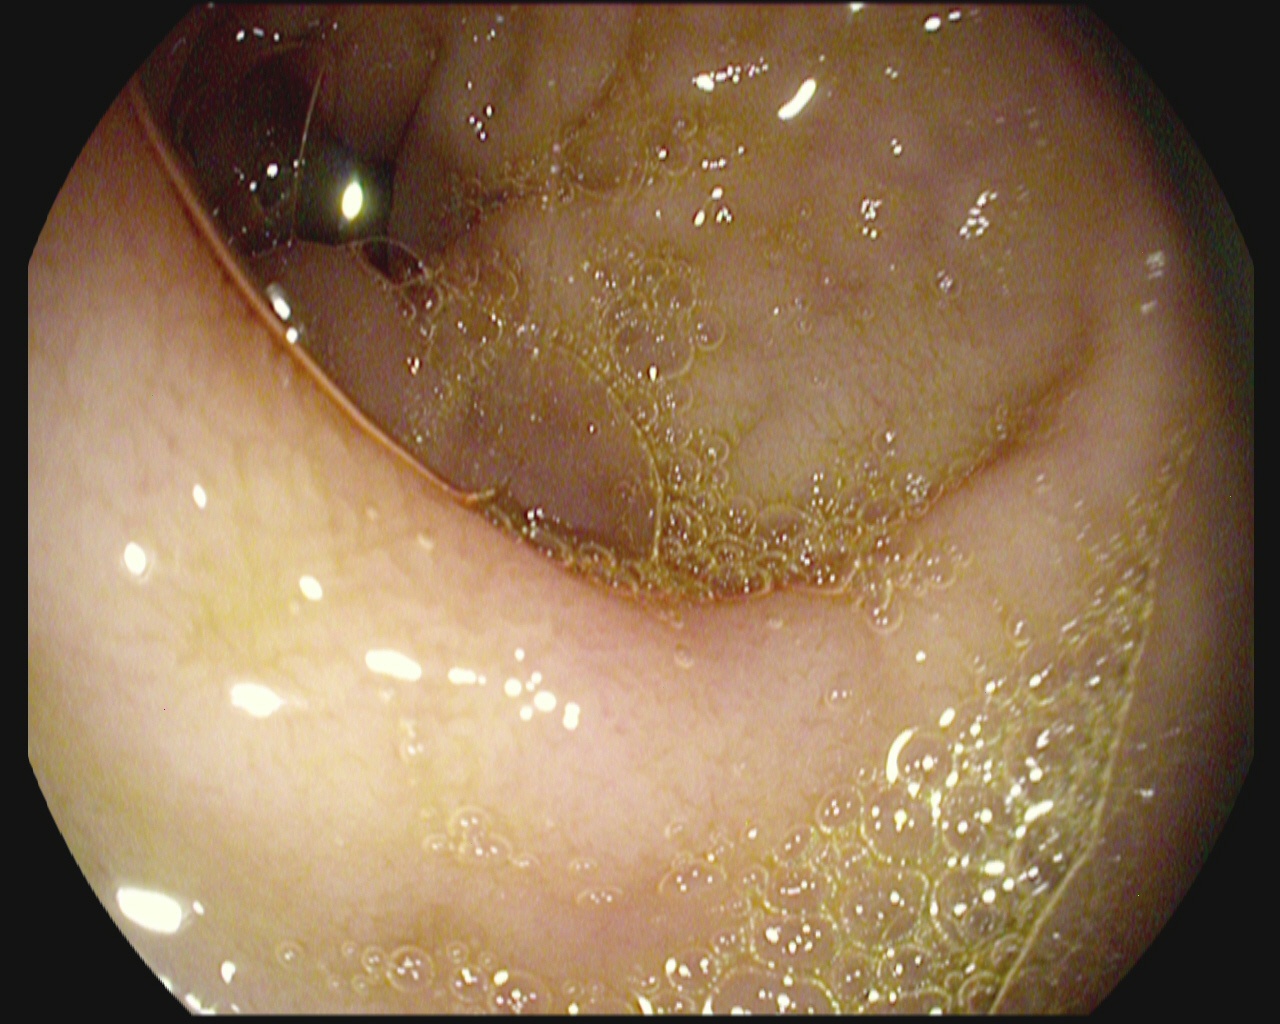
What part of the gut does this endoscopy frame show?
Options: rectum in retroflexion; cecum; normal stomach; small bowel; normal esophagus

small bowel